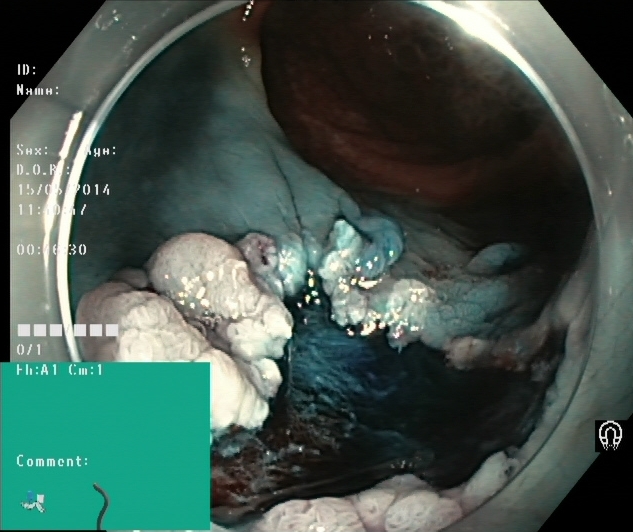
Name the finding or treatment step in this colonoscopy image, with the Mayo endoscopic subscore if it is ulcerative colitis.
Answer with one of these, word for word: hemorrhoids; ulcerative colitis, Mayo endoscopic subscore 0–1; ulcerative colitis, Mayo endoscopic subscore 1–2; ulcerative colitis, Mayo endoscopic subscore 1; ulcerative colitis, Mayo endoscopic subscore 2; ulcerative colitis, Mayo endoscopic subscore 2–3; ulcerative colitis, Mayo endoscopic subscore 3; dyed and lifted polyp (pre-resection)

dyed and lifted polyp (pre-resection)